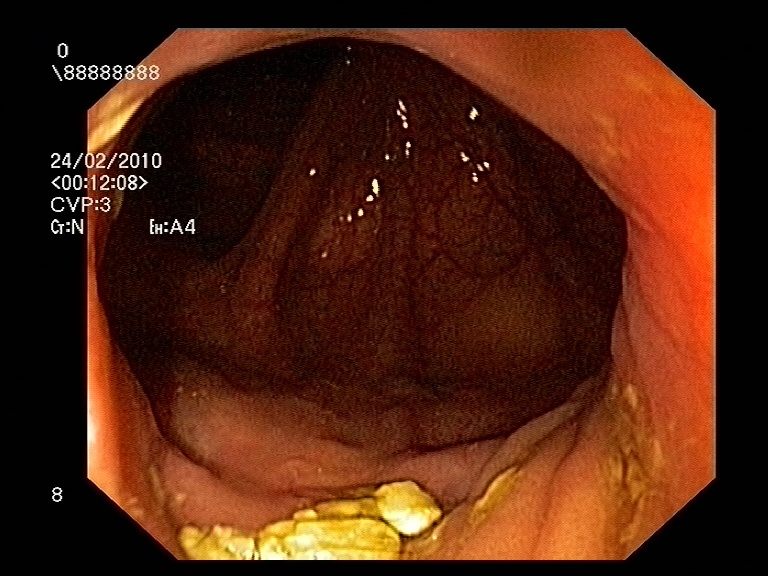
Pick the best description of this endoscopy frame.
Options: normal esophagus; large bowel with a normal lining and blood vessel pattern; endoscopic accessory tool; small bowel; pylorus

large bowel with a normal lining and blood vessel pattern